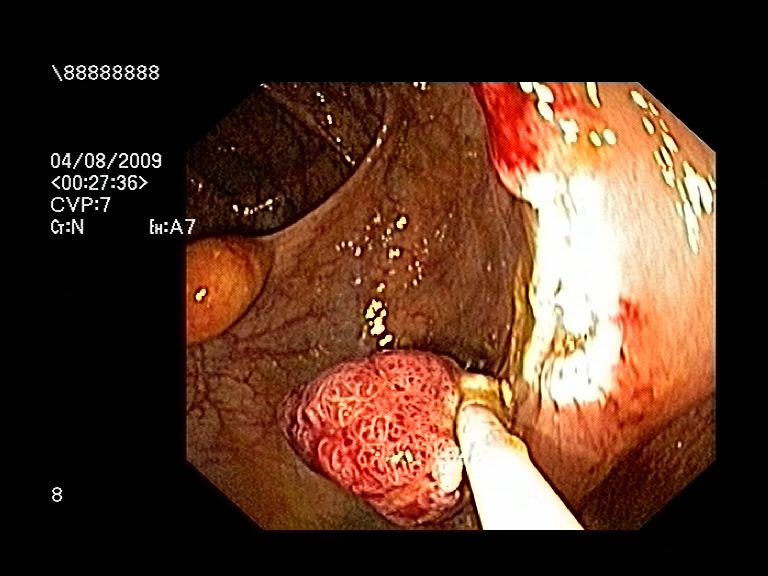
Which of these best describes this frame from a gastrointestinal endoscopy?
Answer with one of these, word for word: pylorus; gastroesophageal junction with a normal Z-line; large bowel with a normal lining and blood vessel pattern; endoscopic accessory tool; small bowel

endoscopic accessory tool